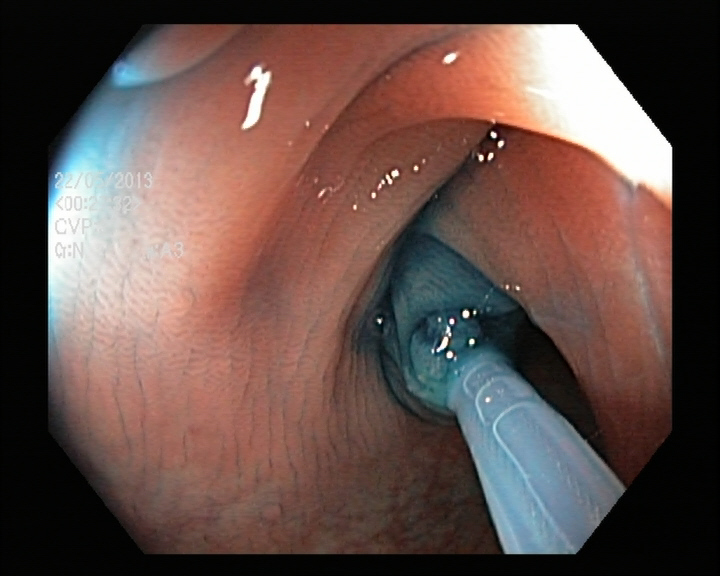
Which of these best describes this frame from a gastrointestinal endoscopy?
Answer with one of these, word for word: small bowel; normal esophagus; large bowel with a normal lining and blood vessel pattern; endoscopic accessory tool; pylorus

endoscopic accessory tool